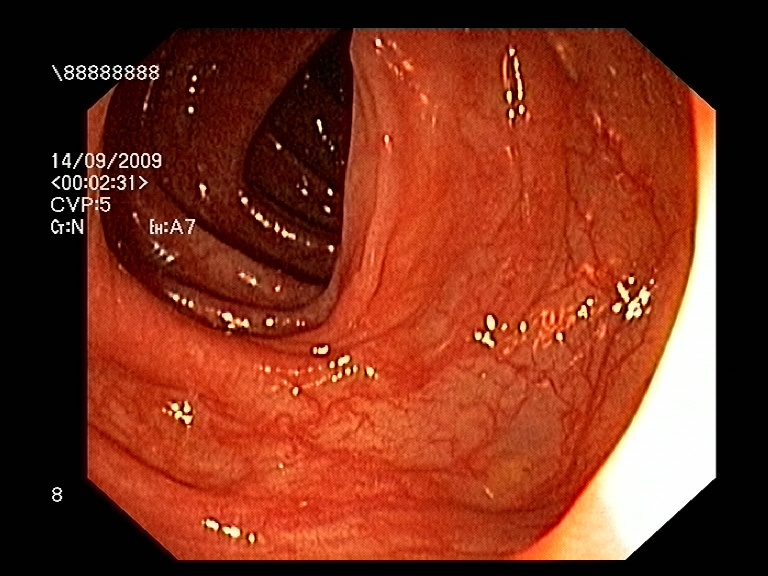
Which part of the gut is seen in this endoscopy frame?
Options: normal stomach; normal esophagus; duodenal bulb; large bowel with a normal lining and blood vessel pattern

large bowel with a normal lining and blood vessel pattern